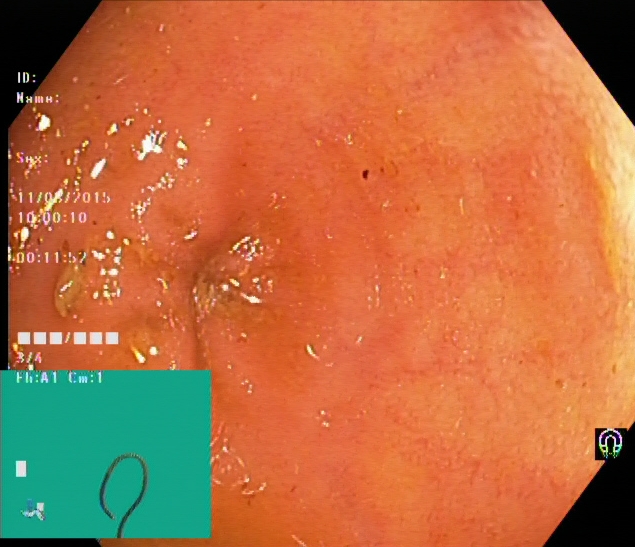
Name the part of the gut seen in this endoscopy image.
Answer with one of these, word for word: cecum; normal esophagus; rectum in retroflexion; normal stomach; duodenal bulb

cecum